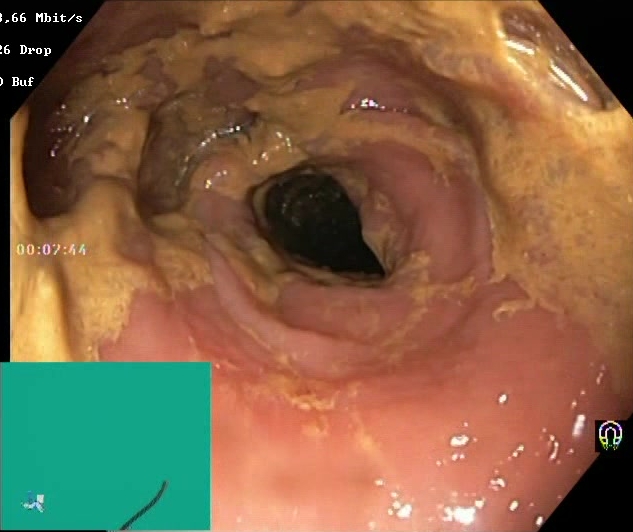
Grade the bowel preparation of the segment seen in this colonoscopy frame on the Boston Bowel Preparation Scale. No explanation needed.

Boston Bowel Preparation Scale score 0–1 (inadequate preparation)